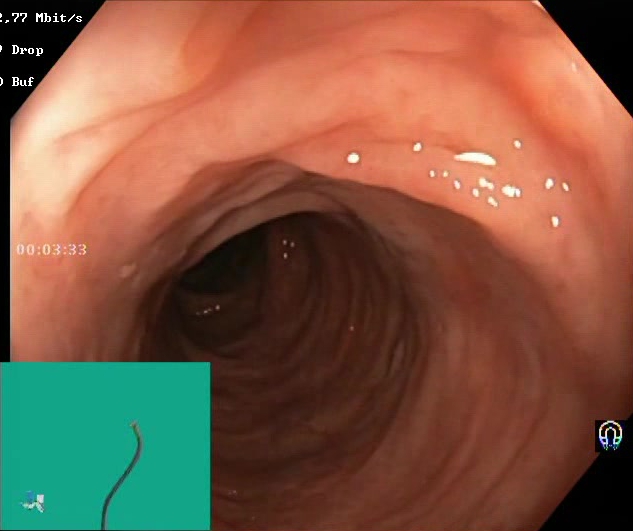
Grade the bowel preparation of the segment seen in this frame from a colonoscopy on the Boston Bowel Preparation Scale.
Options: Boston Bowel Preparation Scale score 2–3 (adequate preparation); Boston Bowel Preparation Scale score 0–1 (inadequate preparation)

Boston Bowel Preparation Scale score 2–3 (adequate preparation)